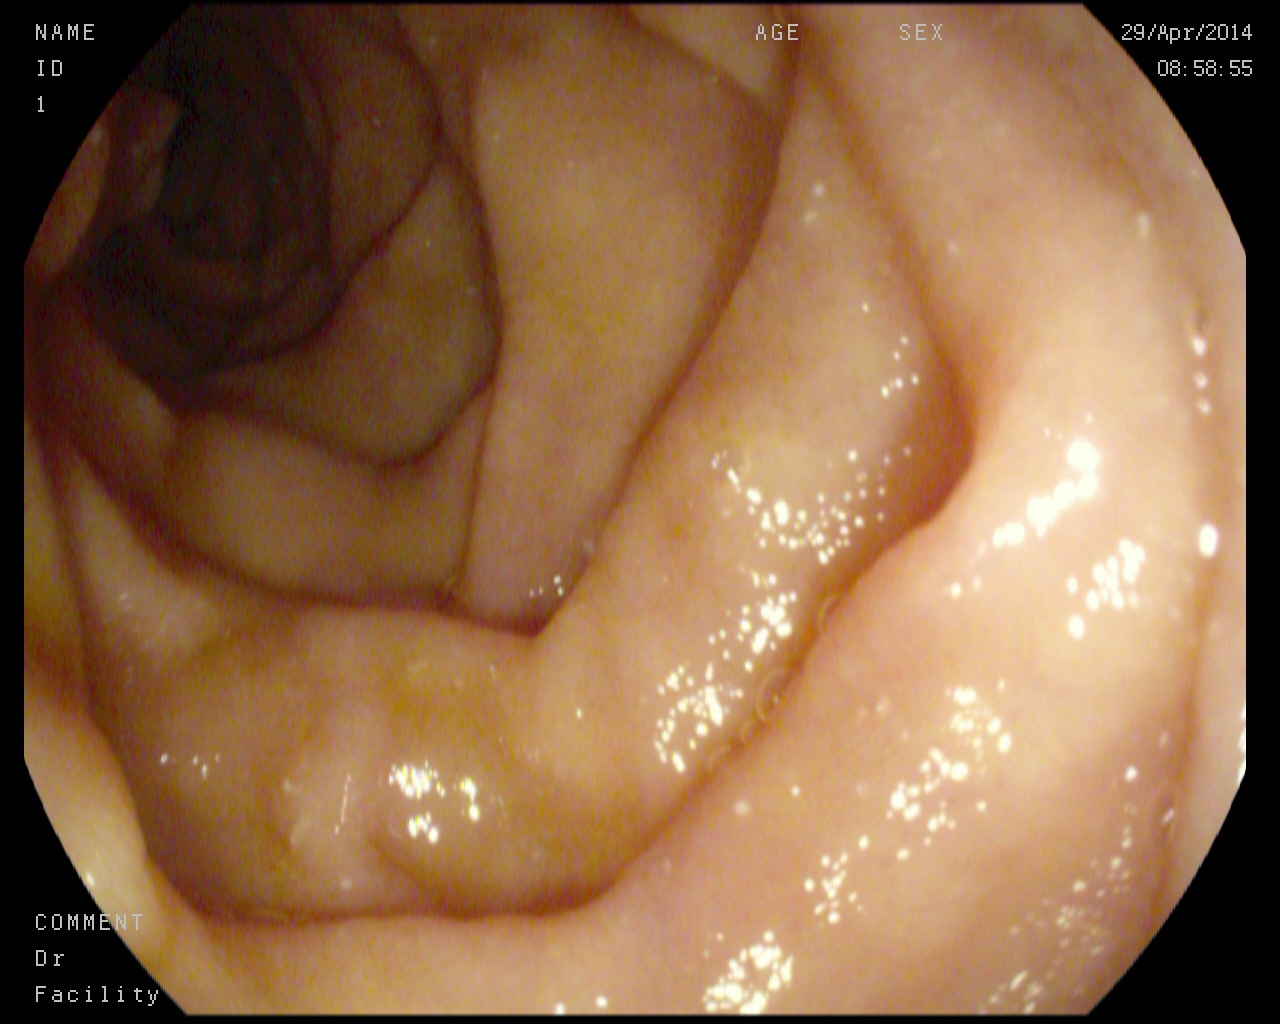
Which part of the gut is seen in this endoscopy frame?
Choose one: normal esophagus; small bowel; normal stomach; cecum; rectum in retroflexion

small bowel